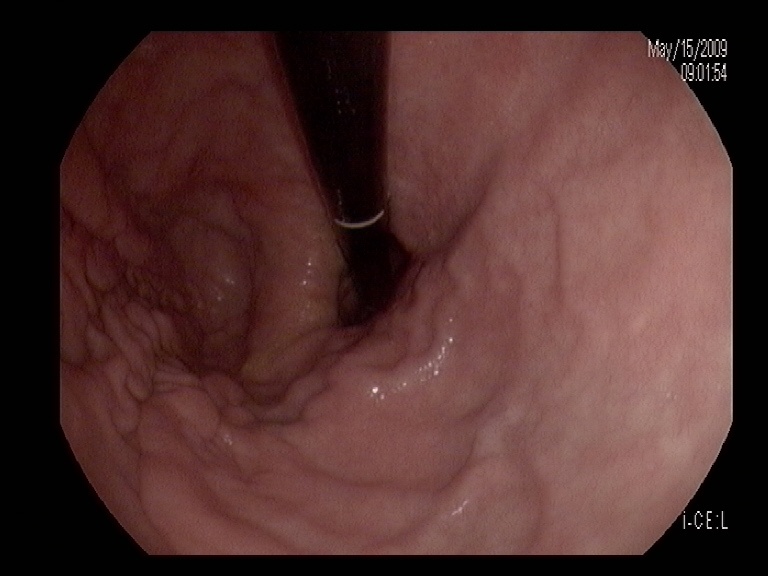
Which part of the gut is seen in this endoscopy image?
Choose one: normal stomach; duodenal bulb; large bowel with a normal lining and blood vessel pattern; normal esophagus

normal stomach